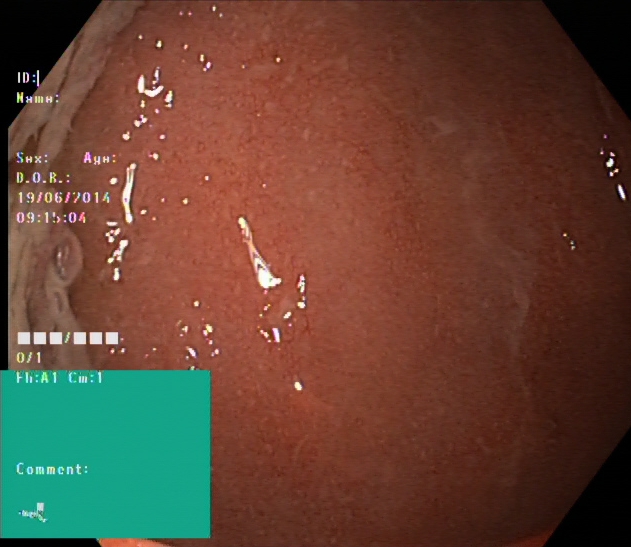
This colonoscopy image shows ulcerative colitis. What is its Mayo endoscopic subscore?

ulcerative colitis, Mayo endoscopic subscore 2